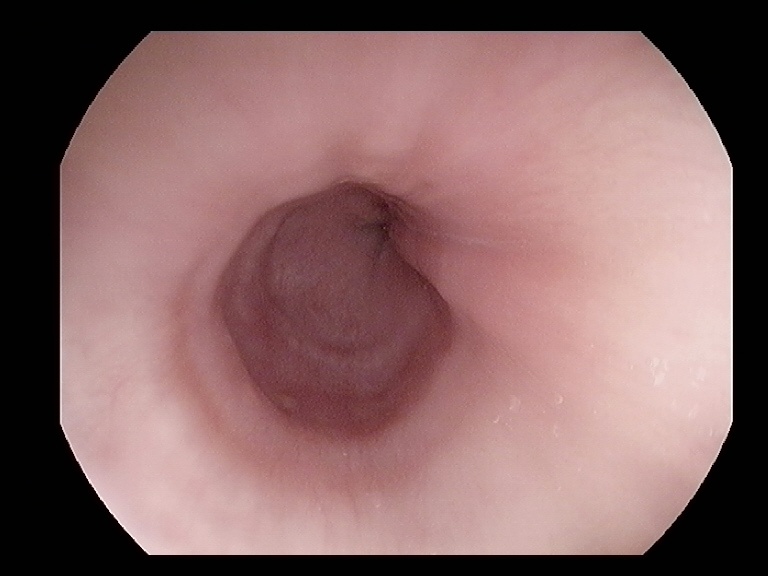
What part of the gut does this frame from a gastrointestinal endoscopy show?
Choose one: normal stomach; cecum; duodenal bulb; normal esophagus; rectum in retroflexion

normal esophagus